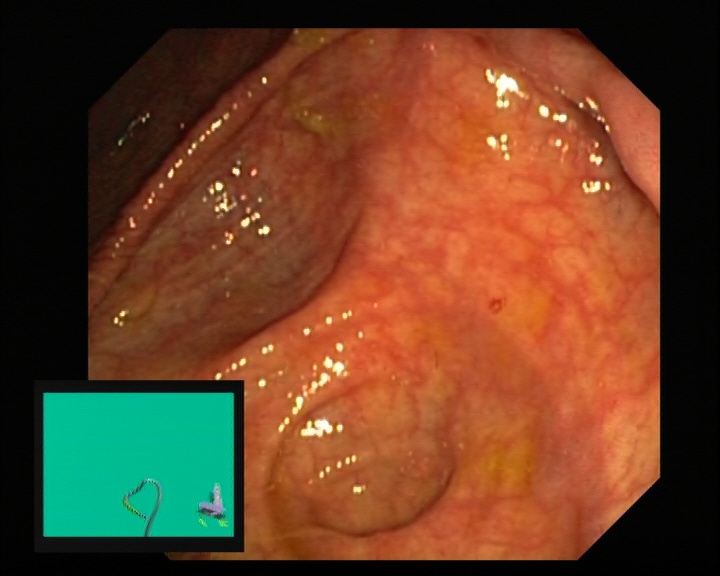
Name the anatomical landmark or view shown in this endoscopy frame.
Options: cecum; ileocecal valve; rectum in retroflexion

cecum